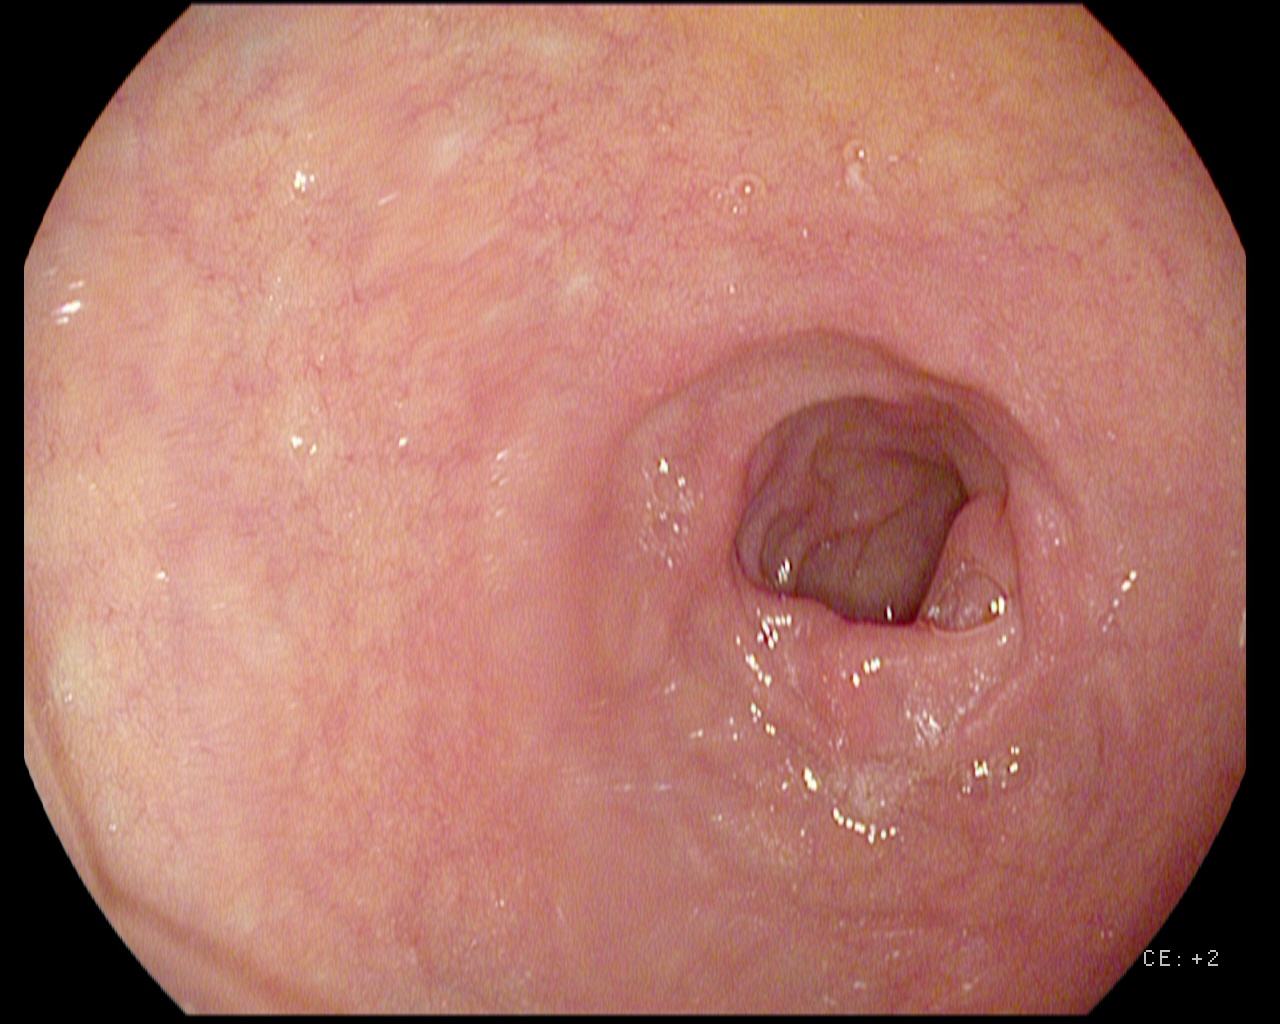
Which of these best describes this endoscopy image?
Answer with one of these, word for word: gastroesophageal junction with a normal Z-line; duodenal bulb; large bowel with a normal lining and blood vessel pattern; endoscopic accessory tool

duodenal bulb